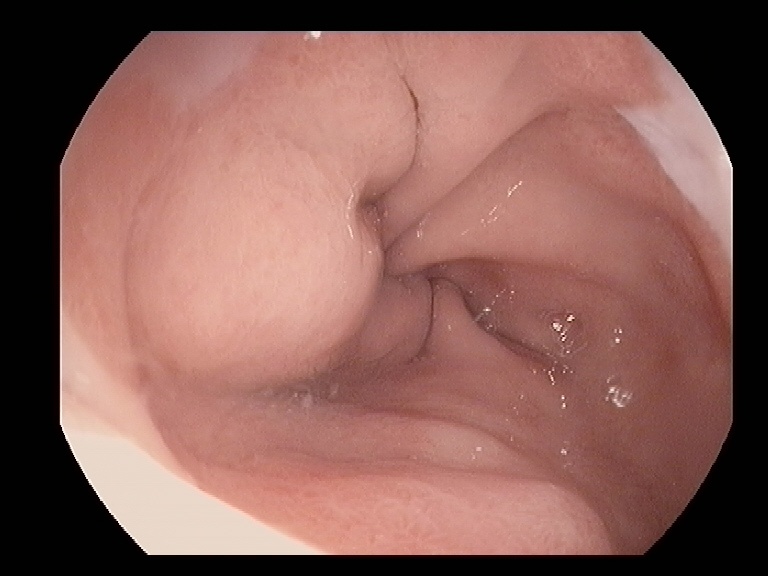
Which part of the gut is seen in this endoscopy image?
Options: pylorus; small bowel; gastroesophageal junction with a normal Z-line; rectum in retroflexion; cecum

gastroesophageal junction with a normal Z-line